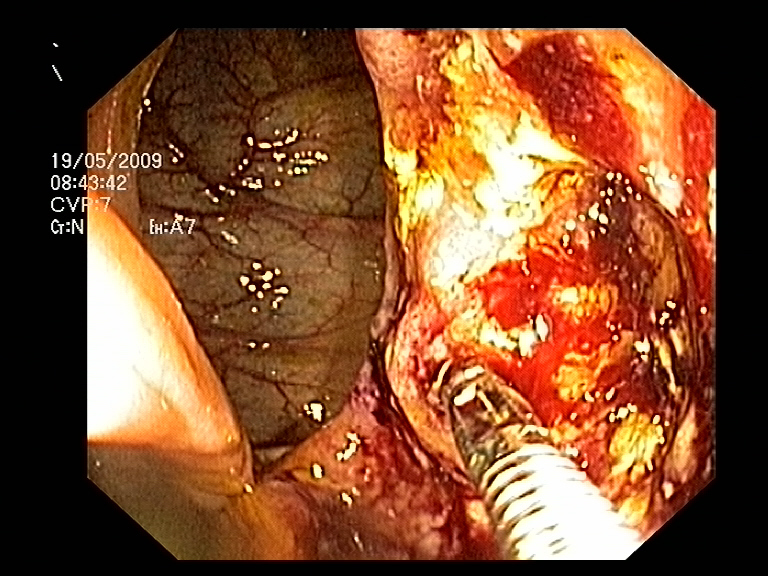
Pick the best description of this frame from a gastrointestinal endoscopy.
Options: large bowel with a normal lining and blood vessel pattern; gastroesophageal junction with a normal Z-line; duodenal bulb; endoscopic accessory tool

endoscopic accessory tool